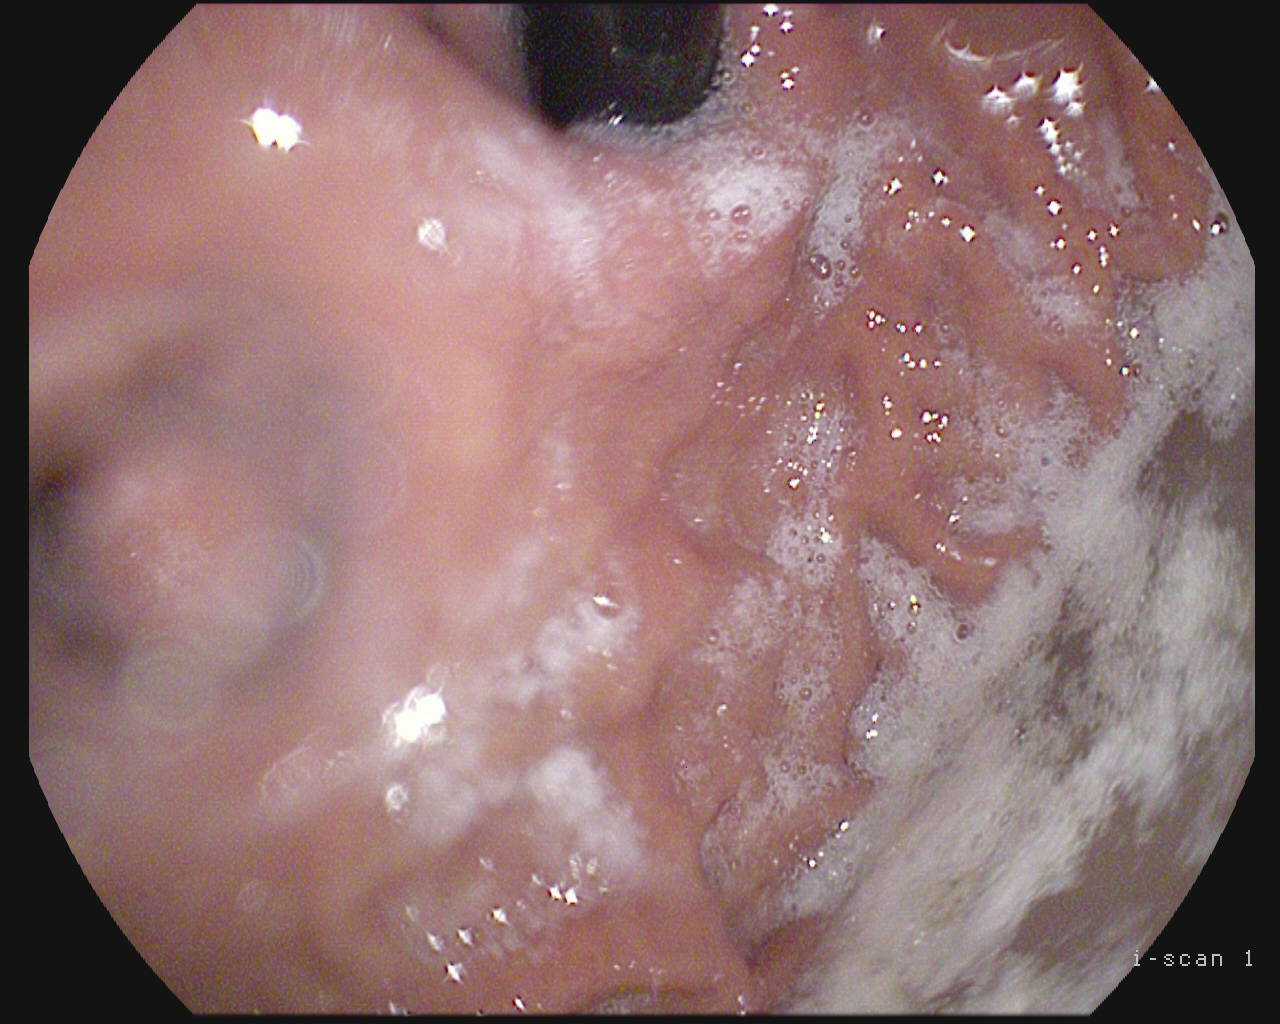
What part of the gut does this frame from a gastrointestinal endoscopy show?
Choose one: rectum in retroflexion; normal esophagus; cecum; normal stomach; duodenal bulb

normal stomach